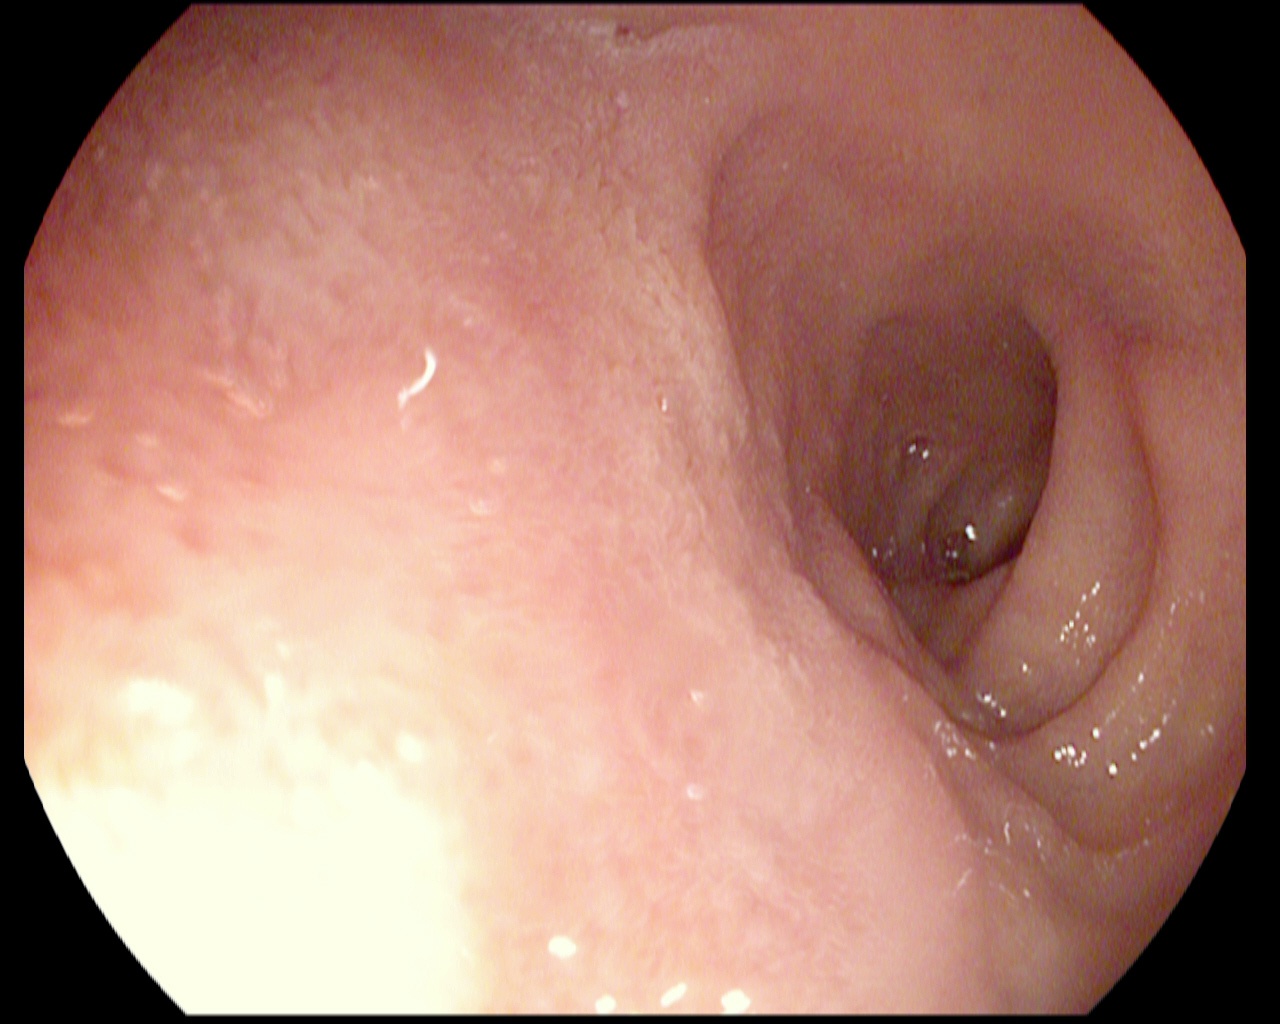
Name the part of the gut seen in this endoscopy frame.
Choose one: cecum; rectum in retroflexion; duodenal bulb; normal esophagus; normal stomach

duodenal bulb